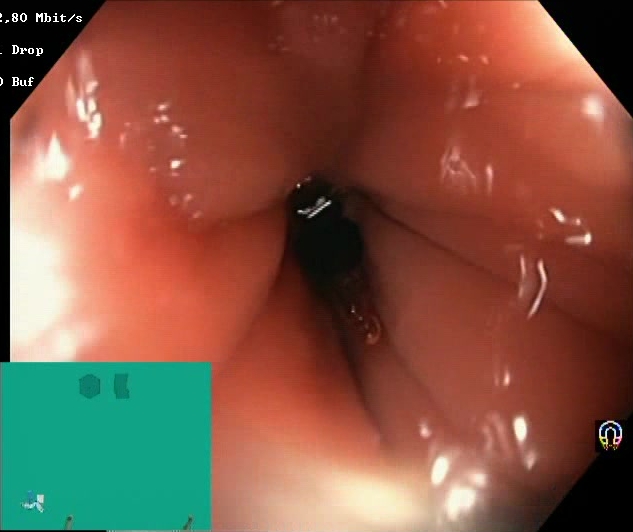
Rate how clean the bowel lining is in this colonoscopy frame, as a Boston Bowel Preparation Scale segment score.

Boston Bowel Preparation Scale score 2–3 (adequate preparation)